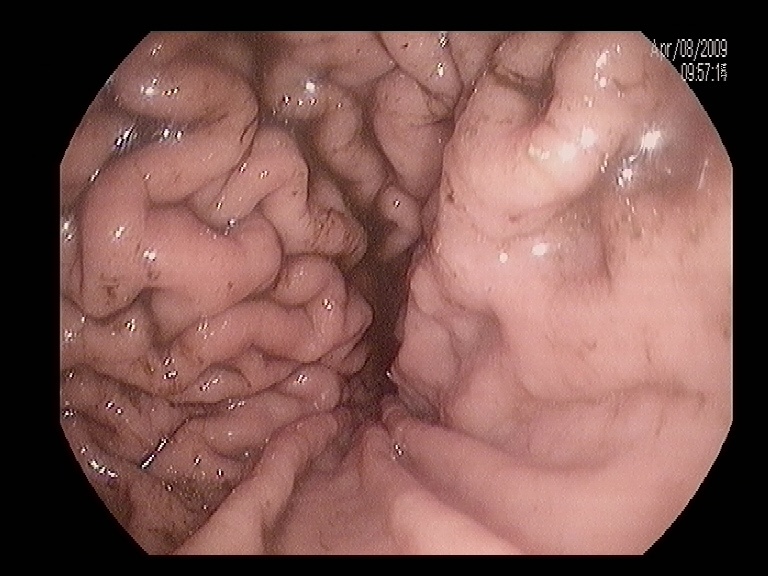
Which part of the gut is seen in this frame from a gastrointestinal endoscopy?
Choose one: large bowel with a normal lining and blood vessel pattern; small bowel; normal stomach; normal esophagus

normal stomach